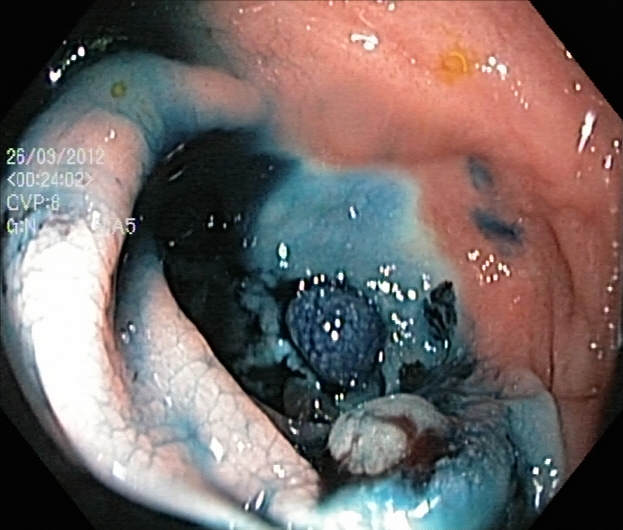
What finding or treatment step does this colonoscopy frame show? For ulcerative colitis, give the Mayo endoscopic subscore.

dyed and lifted polyp (pre-resection)